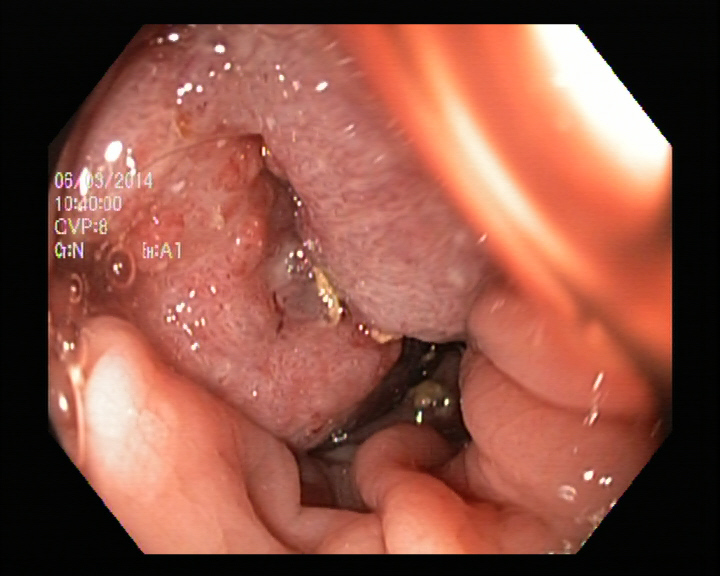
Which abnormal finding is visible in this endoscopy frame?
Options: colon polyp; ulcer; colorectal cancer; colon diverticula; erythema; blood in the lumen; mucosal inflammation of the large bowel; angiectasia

colorectal cancer